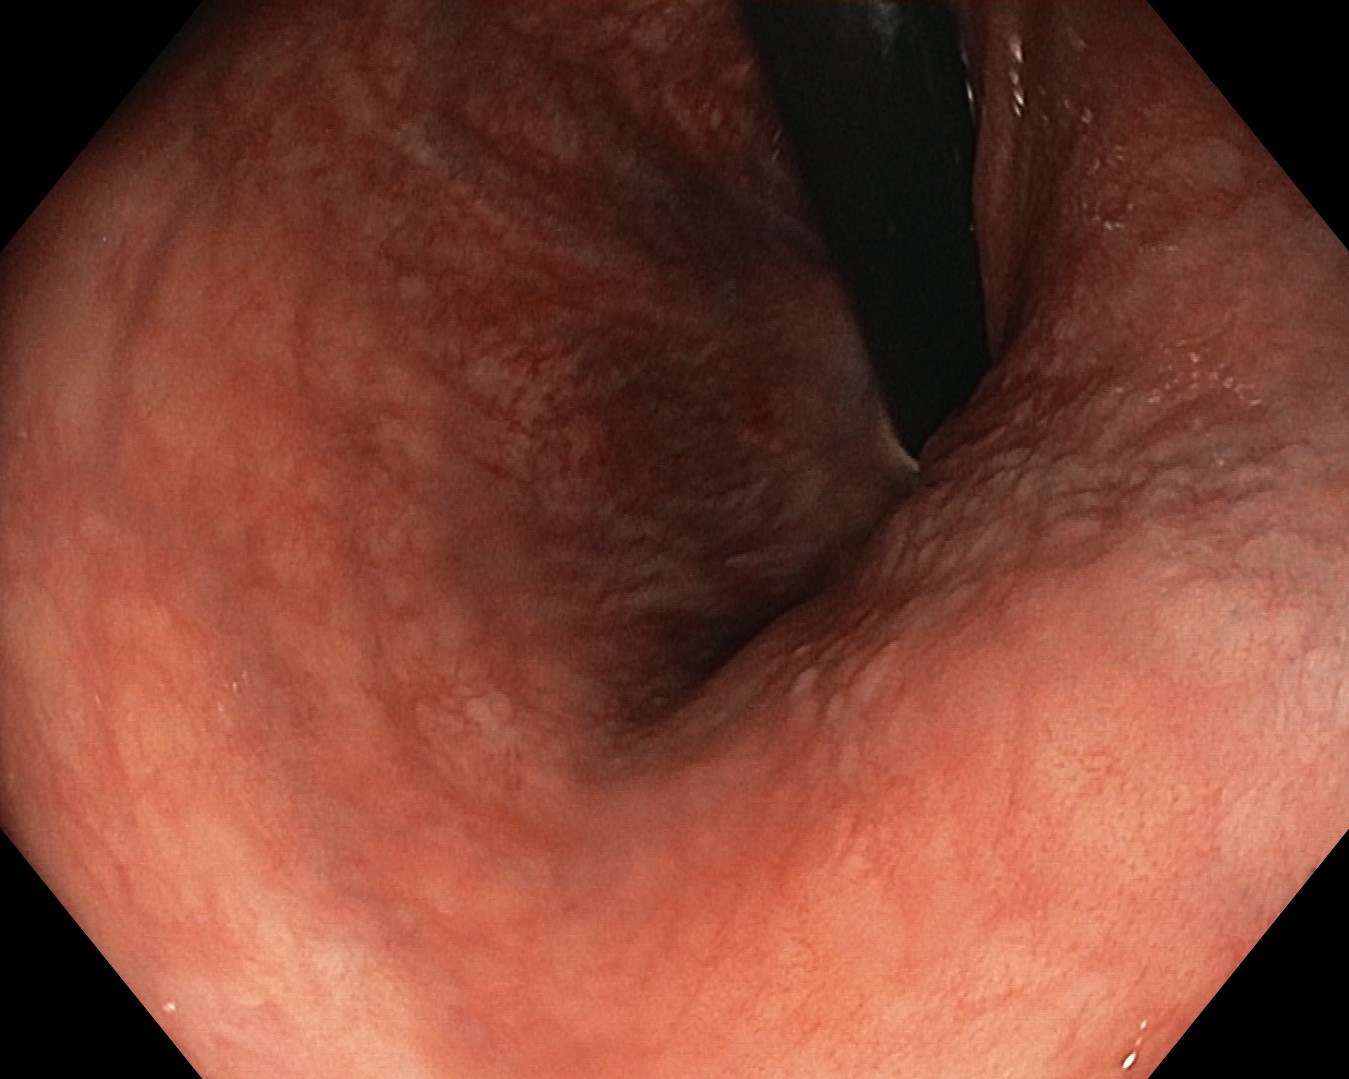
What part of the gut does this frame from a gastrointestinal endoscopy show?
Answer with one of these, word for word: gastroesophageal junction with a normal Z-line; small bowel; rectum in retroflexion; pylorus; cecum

rectum in retroflexion